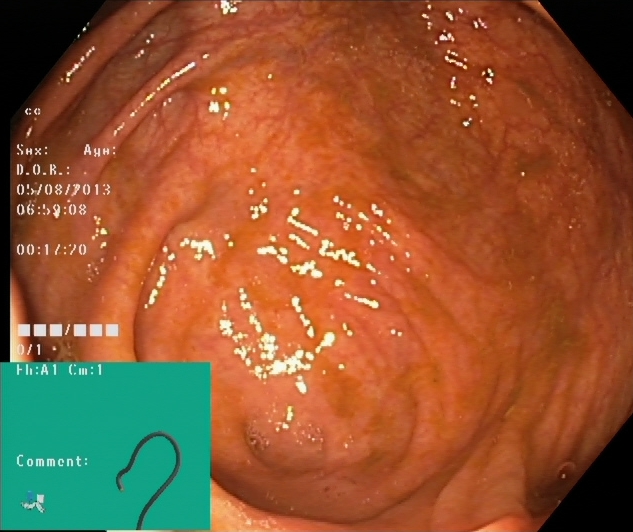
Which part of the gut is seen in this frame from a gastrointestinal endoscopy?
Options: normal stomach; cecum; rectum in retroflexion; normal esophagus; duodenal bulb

cecum